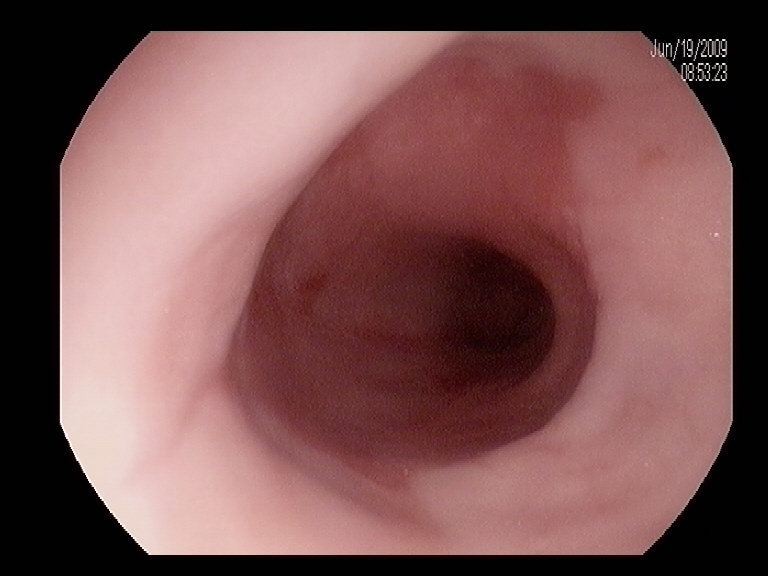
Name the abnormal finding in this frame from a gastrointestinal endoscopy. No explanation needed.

Barrett's esophagus